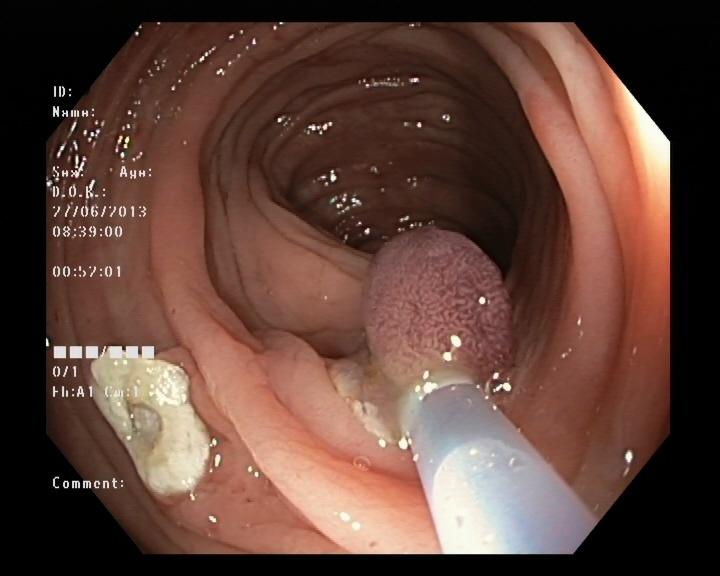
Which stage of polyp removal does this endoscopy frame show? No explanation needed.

resected polyp